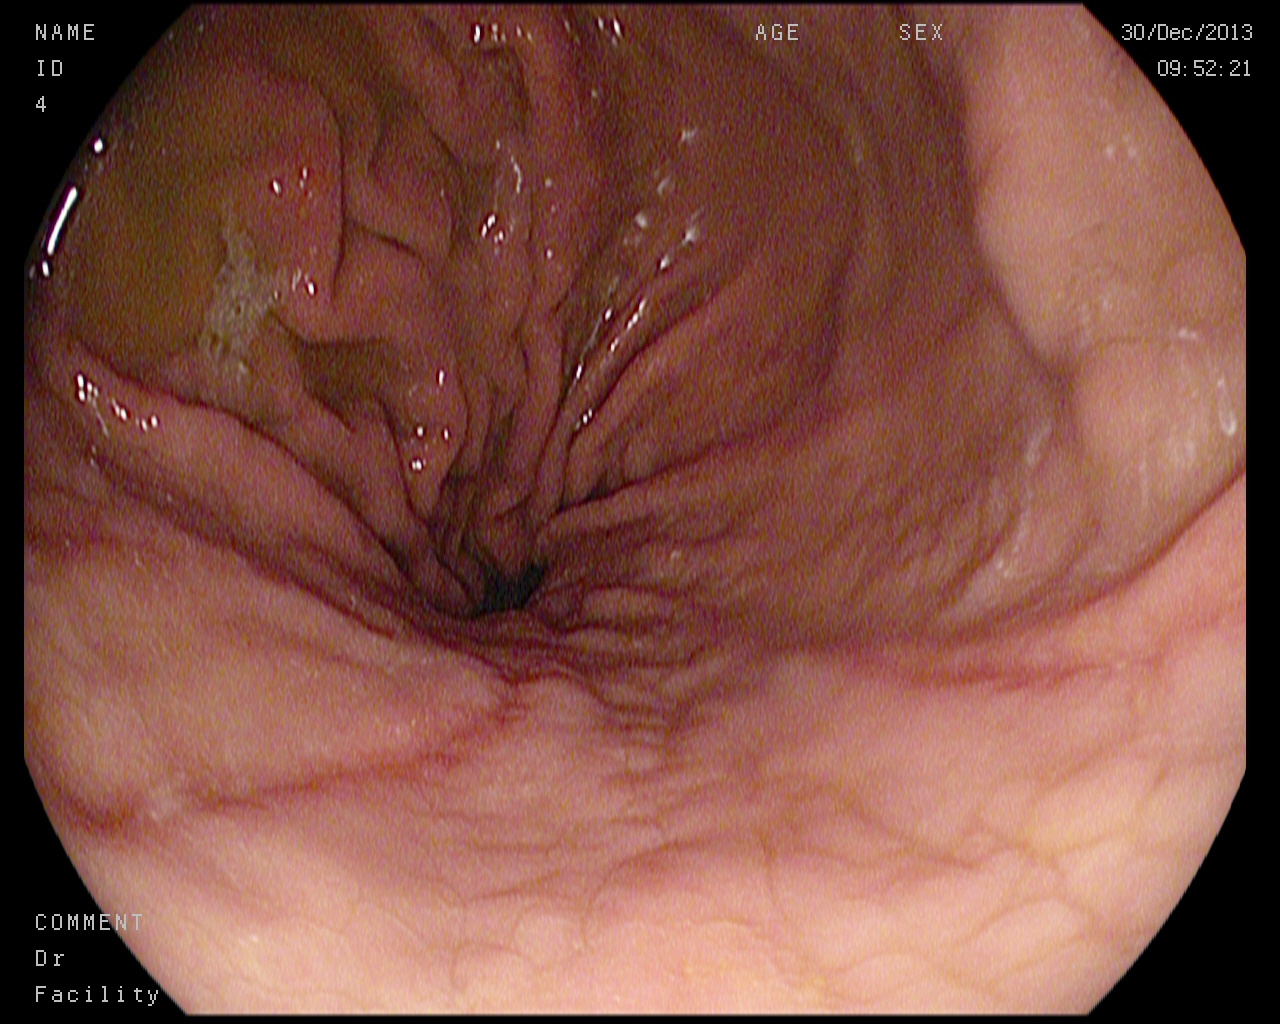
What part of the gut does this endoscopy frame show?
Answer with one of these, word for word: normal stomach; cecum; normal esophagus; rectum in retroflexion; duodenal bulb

normal stomach